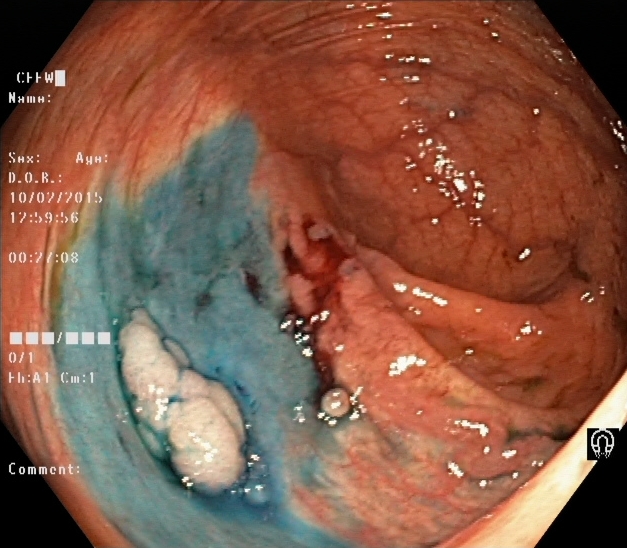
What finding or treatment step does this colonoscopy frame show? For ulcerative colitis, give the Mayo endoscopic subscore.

dyed and lifted polyp (pre-resection)